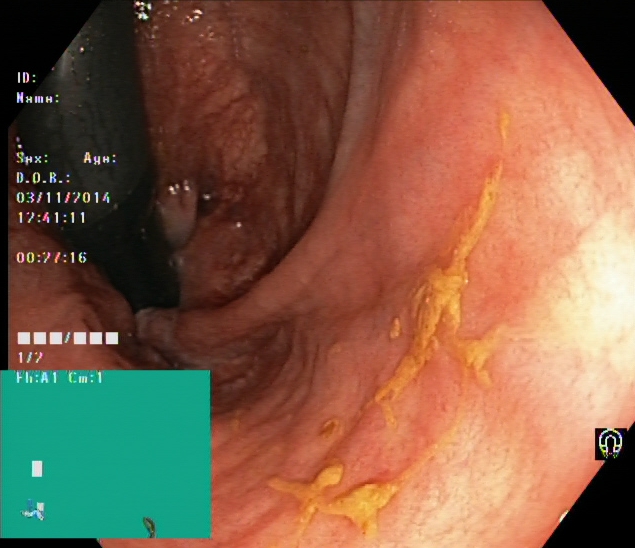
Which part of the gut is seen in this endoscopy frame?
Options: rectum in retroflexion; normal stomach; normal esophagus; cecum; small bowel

rectum in retroflexion